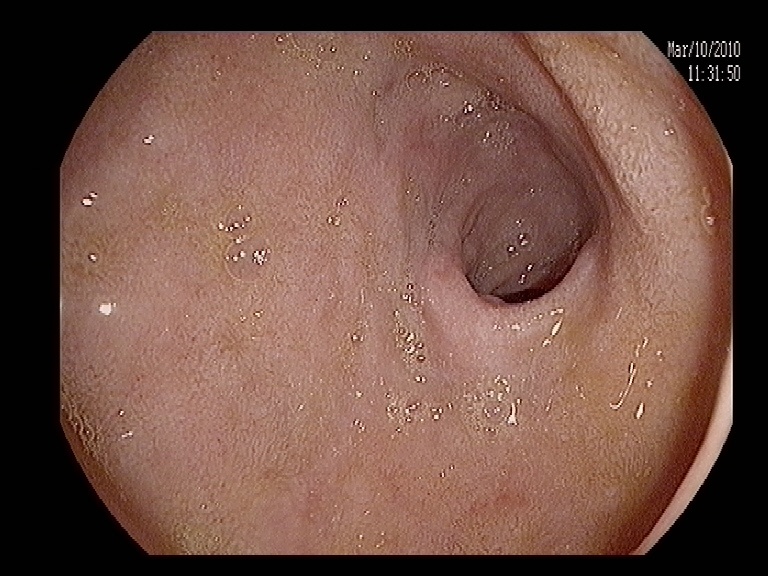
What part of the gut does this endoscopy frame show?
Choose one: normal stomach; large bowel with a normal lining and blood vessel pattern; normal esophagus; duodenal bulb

duodenal bulb